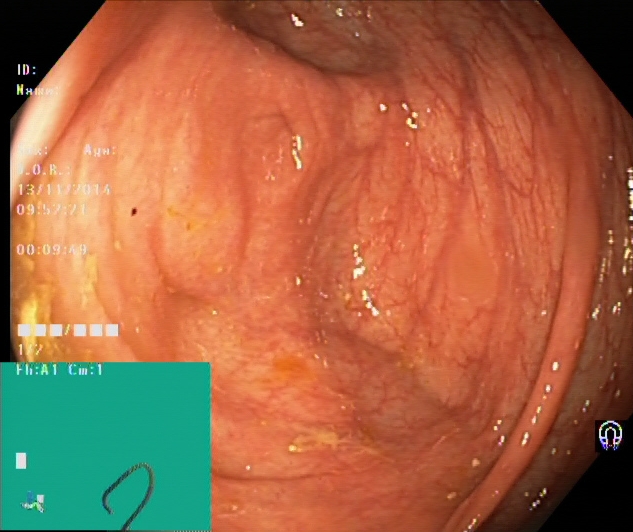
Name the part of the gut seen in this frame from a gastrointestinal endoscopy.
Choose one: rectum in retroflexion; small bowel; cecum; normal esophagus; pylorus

cecum